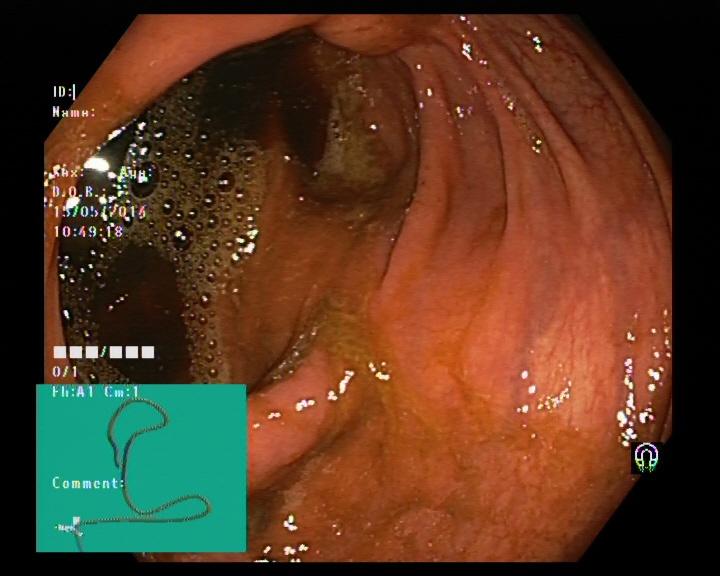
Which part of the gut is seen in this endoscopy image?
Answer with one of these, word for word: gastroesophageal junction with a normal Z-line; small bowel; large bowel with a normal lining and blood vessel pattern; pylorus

large bowel with a normal lining and blood vessel pattern